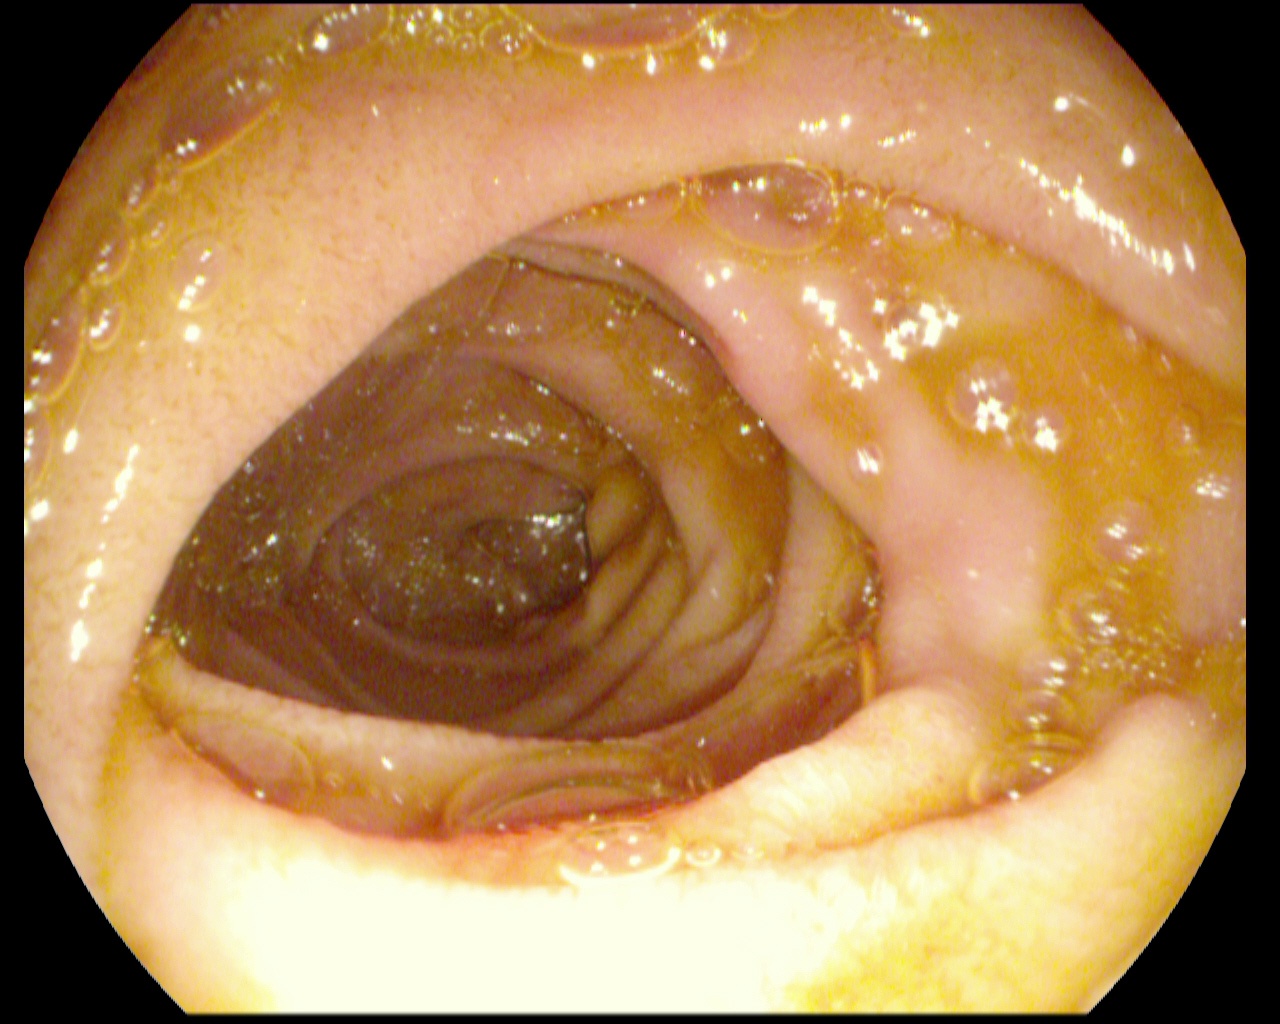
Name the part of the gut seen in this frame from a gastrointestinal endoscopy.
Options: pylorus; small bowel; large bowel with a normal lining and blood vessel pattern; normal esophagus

large bowel with a normal lining and blood vessel pattern